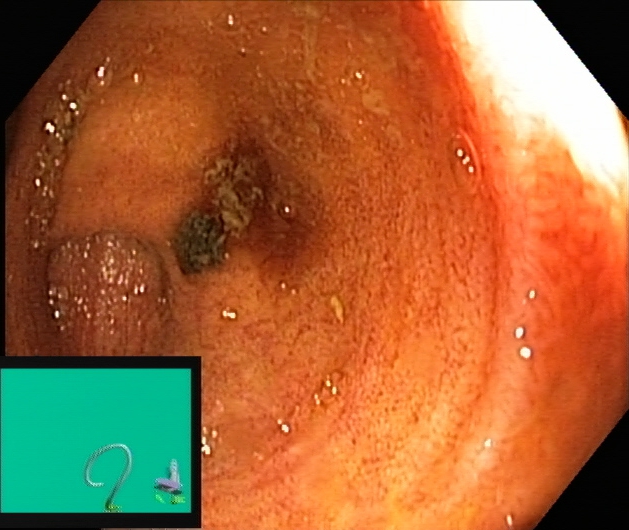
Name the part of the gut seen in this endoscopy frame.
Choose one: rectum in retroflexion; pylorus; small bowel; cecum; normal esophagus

cecum